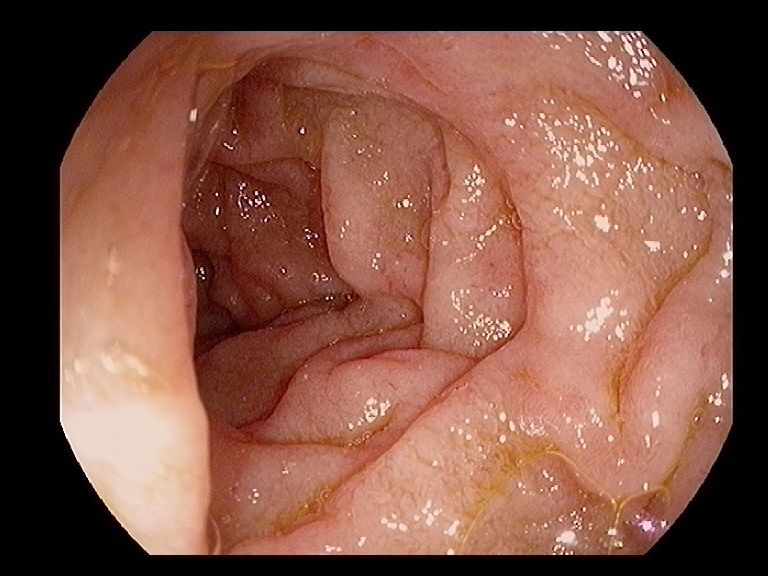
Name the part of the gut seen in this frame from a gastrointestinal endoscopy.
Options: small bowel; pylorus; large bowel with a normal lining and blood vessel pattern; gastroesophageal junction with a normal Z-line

small bowel